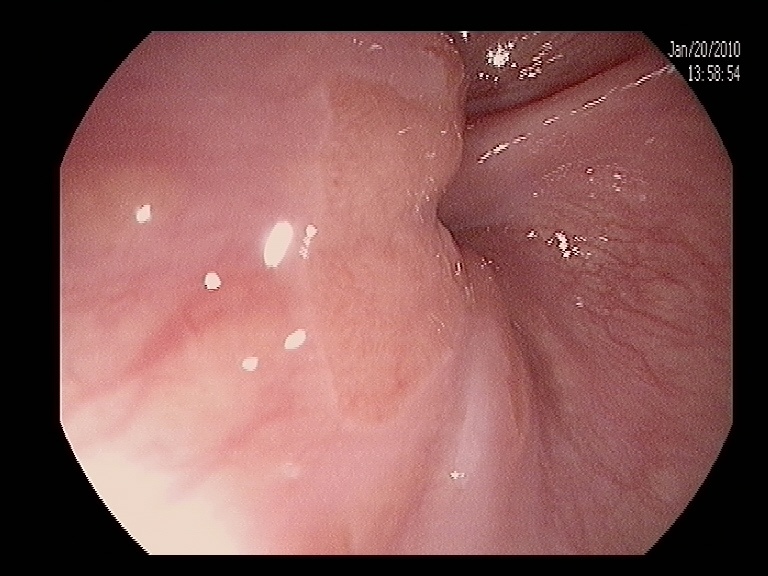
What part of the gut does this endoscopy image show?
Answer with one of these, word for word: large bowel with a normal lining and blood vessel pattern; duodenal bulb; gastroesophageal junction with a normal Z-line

gastroesophageal junction with a normal Z-line